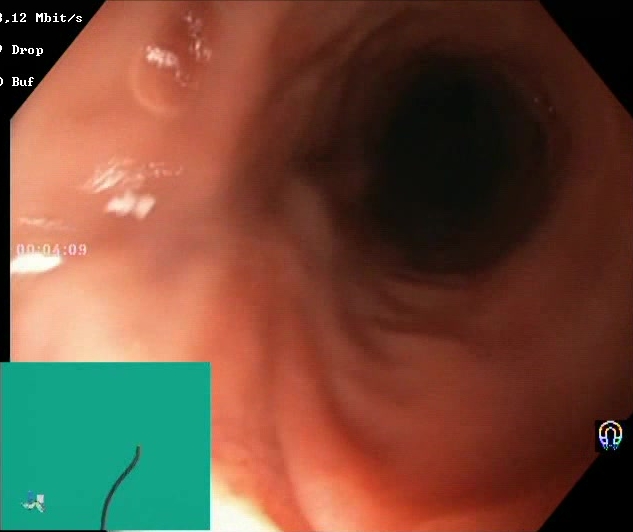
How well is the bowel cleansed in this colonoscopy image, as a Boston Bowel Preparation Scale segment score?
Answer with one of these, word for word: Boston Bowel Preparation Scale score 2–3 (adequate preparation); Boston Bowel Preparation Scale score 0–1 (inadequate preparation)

Boston Bowel Preparation Scale score 2–3 (adequate preparation)